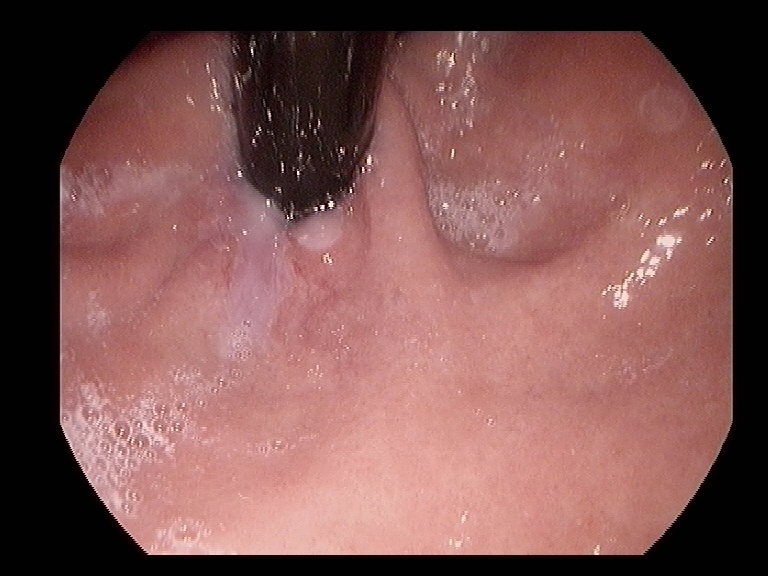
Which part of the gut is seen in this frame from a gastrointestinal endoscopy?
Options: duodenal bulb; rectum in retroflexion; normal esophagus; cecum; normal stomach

normal stomach